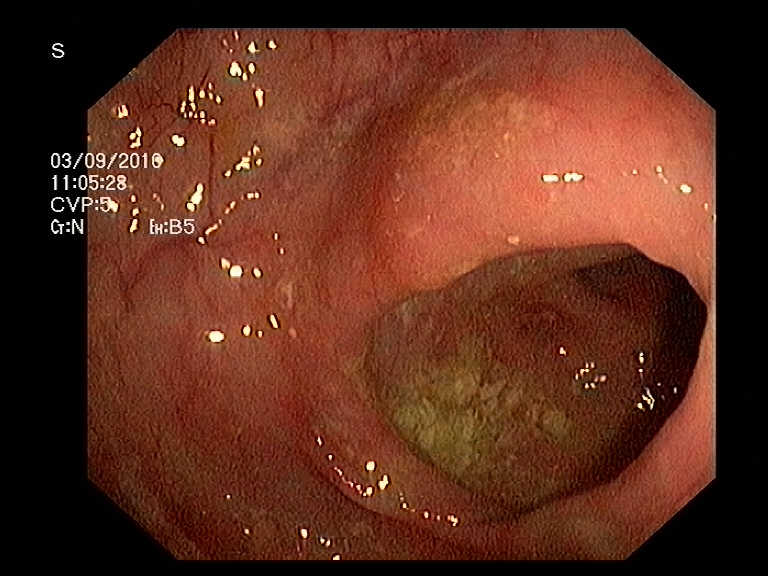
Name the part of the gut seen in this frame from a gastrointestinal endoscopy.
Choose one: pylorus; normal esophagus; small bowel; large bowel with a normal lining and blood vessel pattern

large bowel with a normal lining and blood vessel pattern